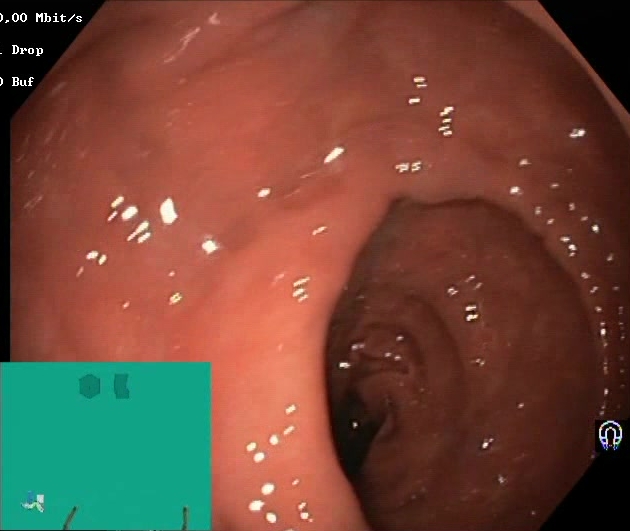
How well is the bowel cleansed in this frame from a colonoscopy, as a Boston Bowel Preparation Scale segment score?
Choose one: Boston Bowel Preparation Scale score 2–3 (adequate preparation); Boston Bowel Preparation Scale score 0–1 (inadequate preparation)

Boston Bowel Preparation Scale score 2–3 (adequate preparation)